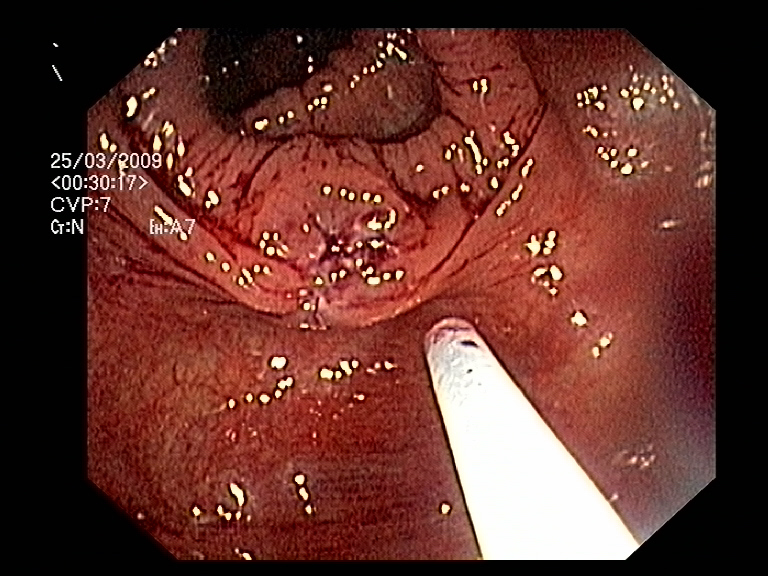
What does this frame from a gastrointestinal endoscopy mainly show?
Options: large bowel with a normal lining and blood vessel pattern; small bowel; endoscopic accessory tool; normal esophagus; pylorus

endoscopic accessory tool